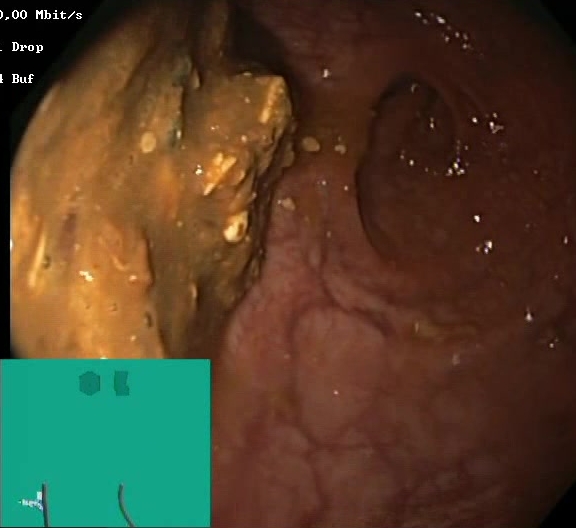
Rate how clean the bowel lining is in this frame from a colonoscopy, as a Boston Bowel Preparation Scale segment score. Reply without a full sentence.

Boston Bowel Preparation Scale score 0–1 (inadequate preparation)